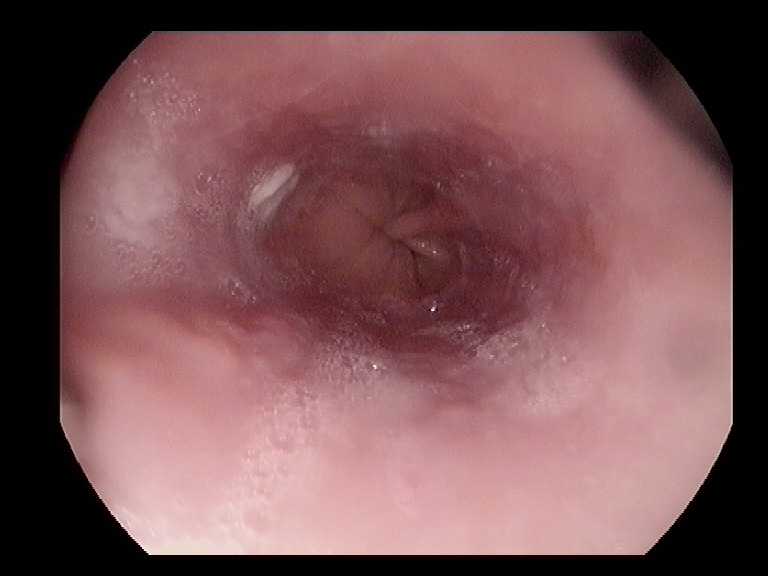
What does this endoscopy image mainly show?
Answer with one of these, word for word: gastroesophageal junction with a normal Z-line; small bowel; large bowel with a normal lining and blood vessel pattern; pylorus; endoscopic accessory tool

gastroesophageal junction with a normal Z-line